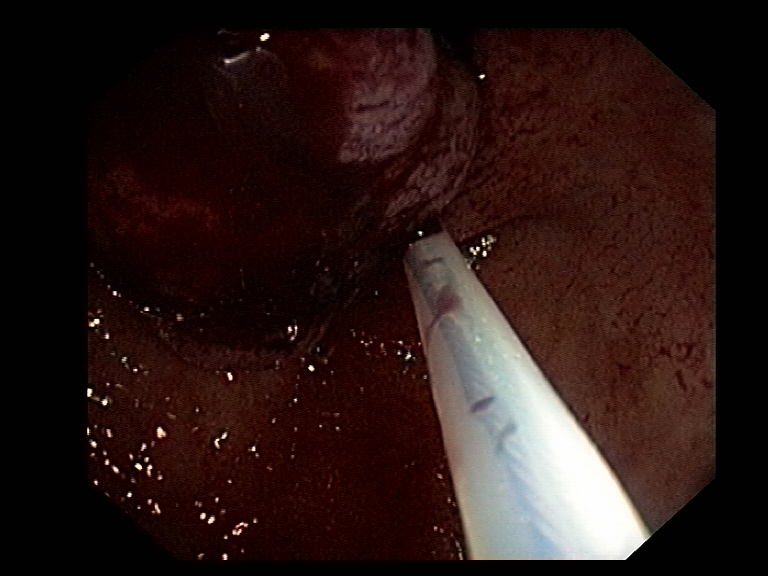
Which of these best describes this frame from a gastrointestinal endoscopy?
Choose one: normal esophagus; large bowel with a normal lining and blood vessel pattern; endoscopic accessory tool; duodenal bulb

endoscopic accessory tool